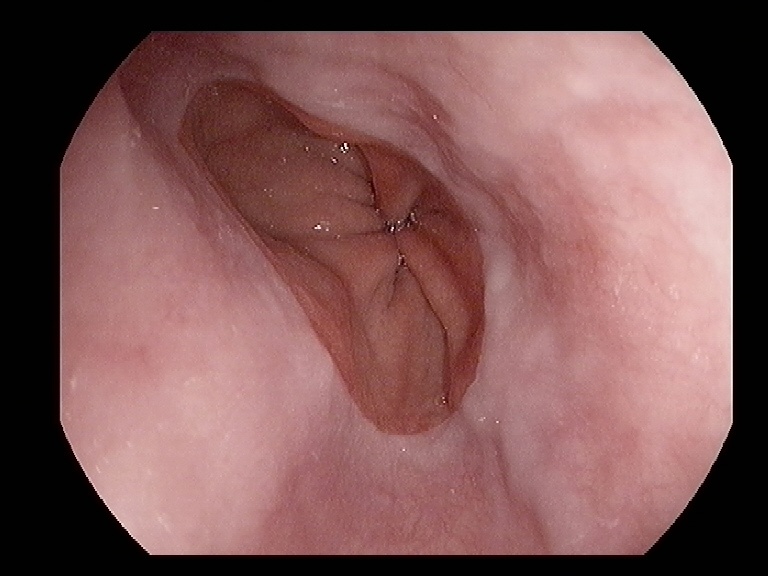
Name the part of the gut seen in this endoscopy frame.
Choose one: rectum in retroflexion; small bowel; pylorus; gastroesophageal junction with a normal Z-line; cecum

gastroesophageal junction with a normal Z-line